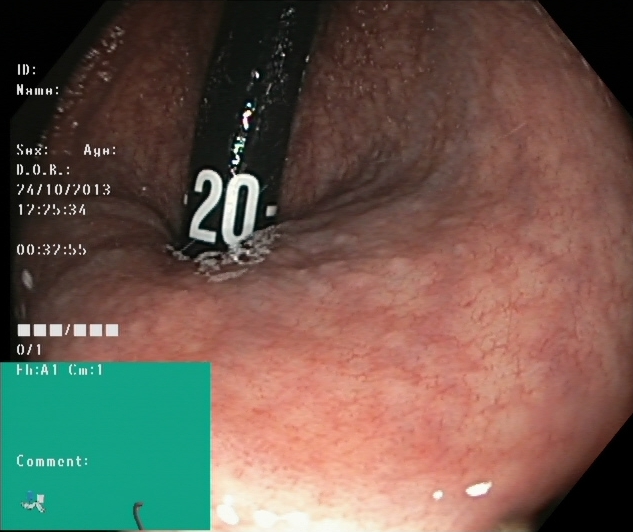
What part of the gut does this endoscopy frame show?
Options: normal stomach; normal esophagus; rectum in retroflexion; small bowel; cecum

rectum in retroflexion